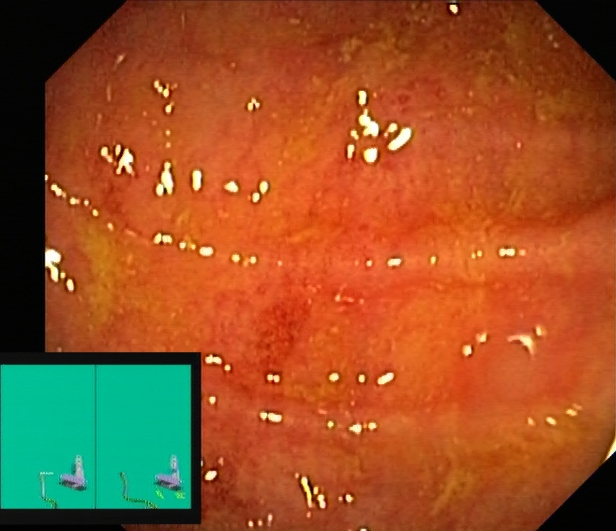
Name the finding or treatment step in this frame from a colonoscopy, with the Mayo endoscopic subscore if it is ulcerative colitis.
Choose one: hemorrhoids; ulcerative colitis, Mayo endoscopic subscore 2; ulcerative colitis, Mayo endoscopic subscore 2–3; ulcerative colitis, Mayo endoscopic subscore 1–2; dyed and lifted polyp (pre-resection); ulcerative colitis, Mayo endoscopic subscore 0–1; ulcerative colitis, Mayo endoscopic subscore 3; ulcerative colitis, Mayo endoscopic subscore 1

ulcerative colitis, Mayo endoscopic subscore 1